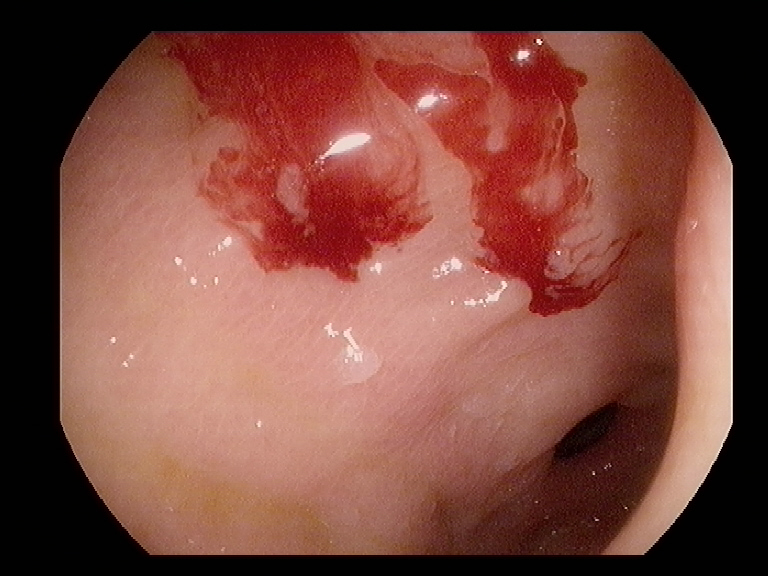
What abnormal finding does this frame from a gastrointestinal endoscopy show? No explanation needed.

blood in the lumen